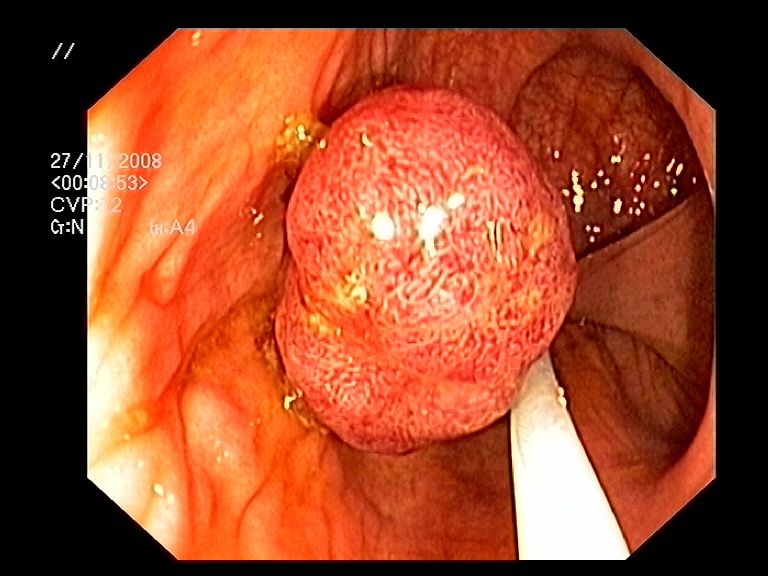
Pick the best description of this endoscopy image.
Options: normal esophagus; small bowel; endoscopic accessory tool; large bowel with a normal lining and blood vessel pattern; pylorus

endoscopic accessory tool